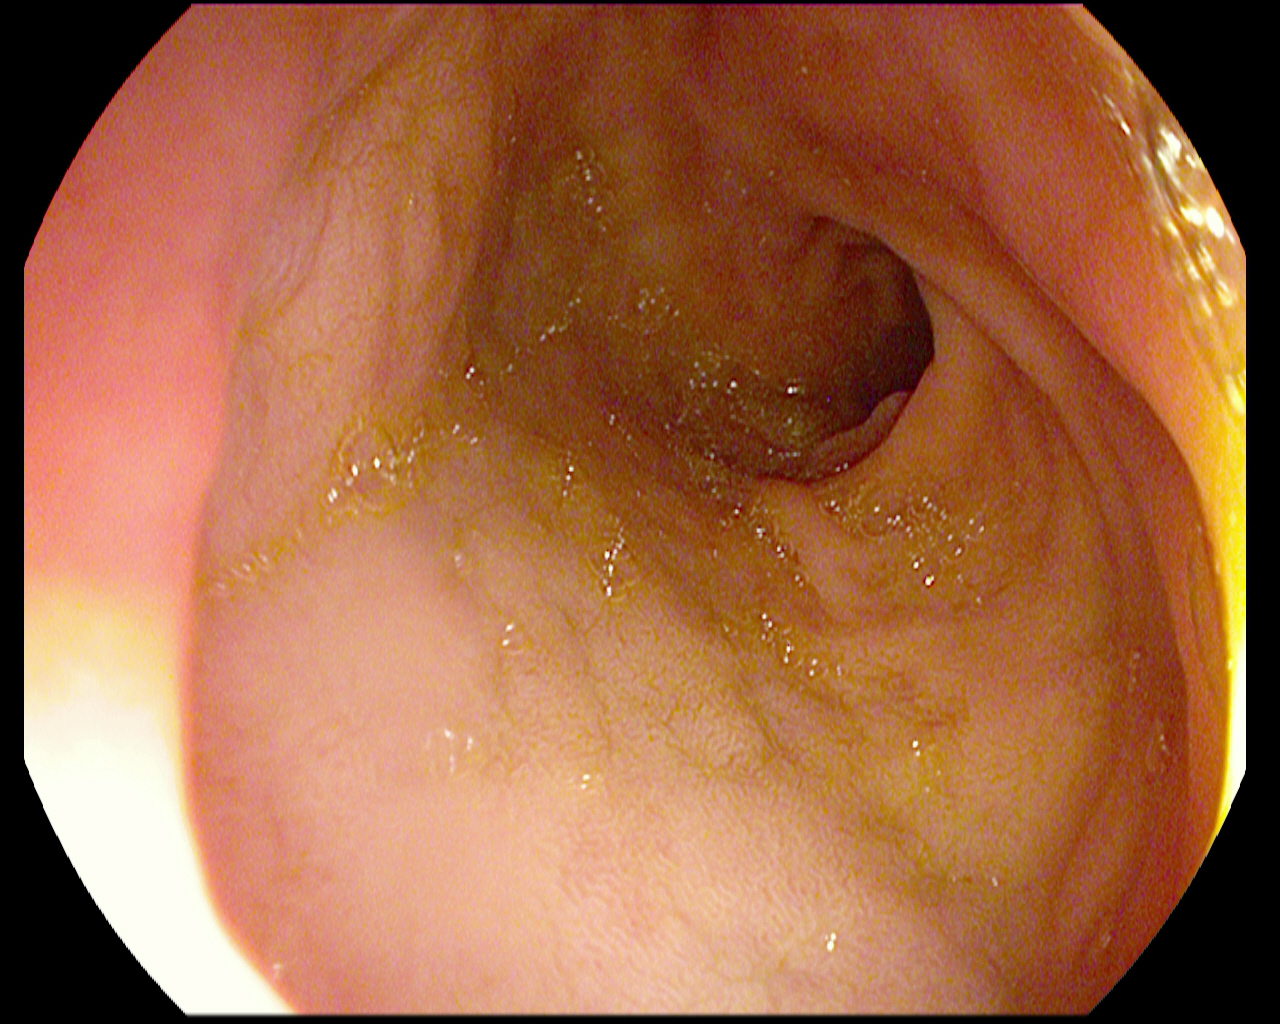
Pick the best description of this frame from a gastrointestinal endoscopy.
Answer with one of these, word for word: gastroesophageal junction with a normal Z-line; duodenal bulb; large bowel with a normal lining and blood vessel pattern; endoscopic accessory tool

duodenal bulb